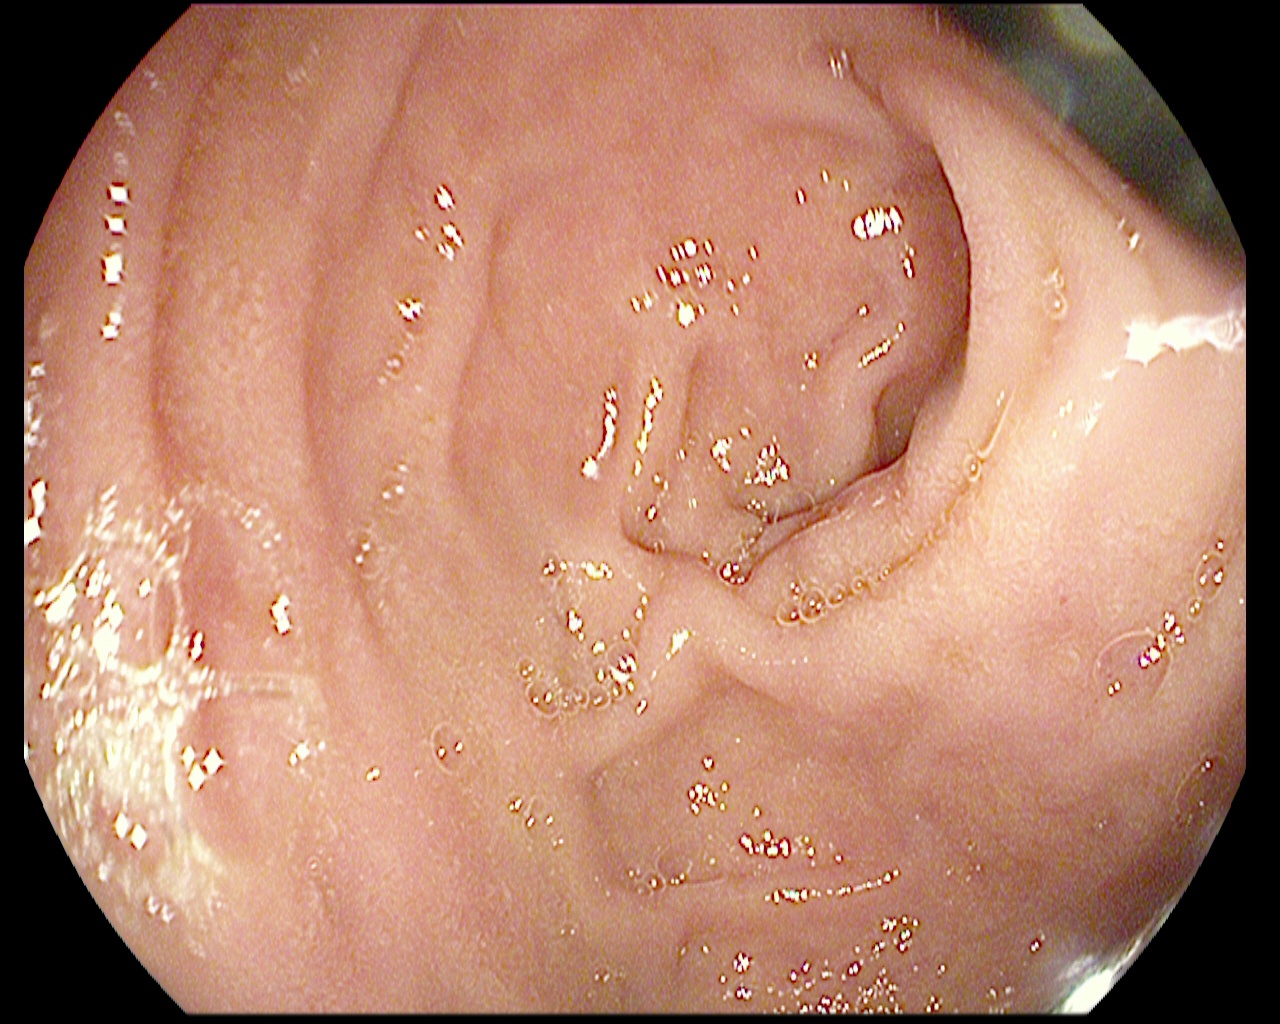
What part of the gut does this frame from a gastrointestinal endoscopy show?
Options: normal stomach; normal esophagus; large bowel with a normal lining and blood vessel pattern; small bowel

small bowel